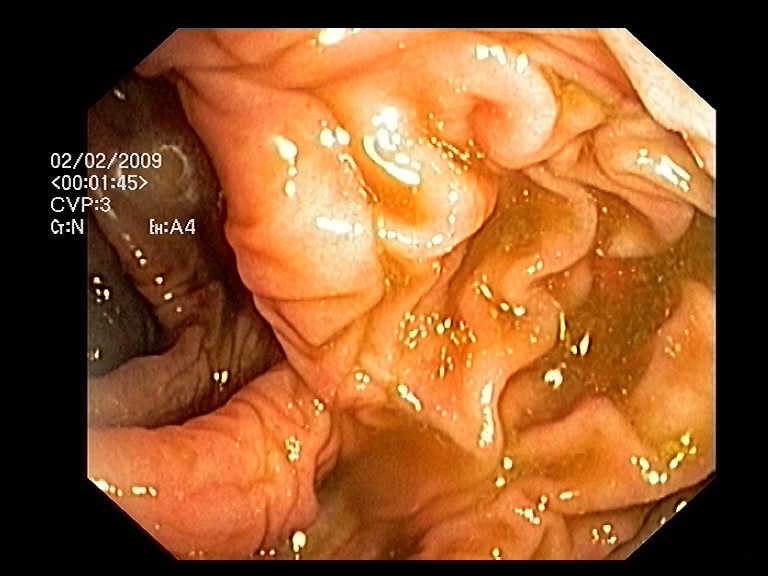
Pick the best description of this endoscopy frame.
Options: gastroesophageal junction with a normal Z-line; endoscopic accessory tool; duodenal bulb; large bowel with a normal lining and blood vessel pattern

large bowel with a normal lining and blood vessel pattern